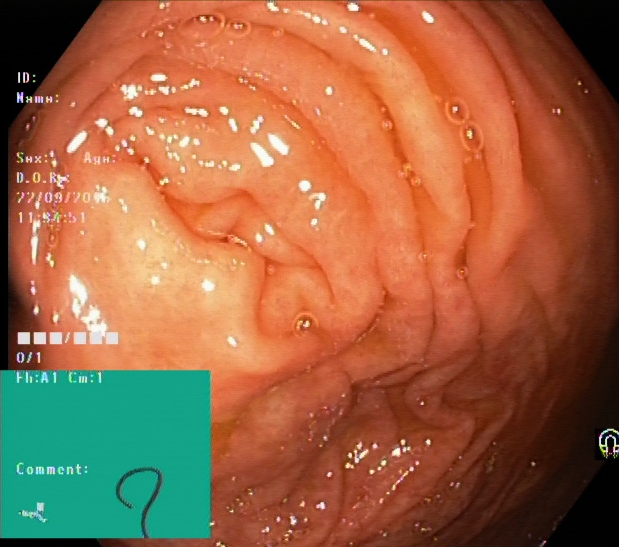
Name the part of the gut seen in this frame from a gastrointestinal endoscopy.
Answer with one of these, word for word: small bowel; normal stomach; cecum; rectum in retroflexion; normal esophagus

cecum